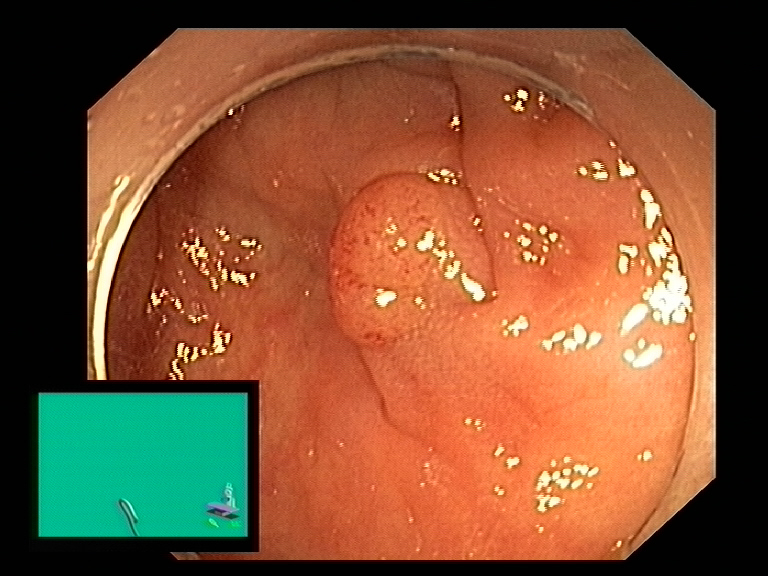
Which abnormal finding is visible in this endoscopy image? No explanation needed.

colon polyp